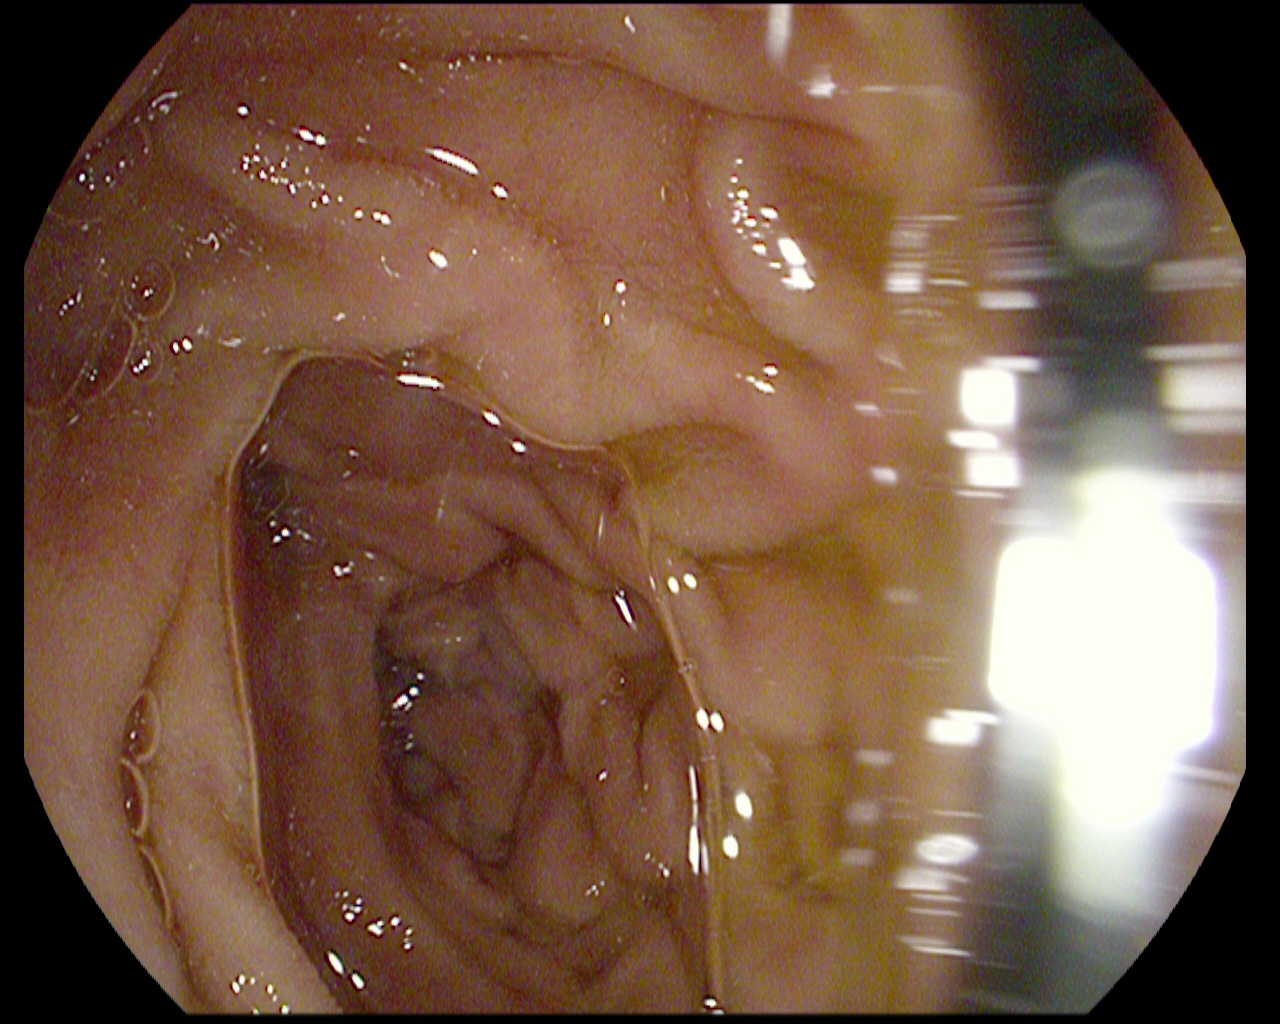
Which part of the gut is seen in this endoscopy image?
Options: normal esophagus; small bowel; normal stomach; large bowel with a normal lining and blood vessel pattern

small bowel